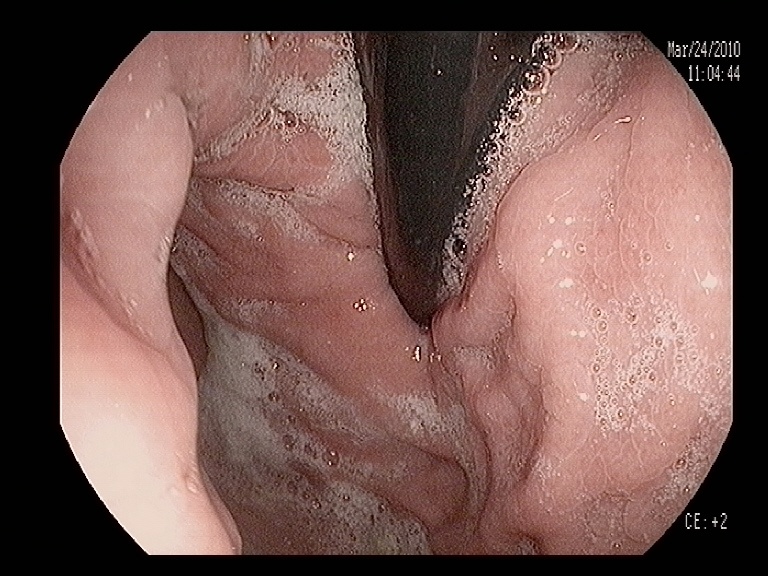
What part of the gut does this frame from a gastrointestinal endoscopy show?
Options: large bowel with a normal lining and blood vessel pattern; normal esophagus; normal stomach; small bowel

normal stomach